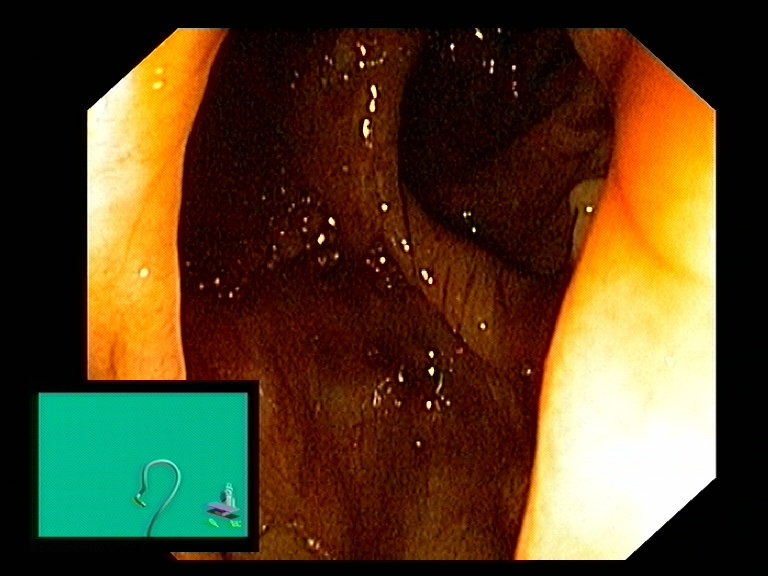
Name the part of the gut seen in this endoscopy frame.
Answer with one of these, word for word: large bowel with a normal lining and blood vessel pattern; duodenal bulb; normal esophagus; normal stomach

large bowel with a normal lining and blood vessel pattern